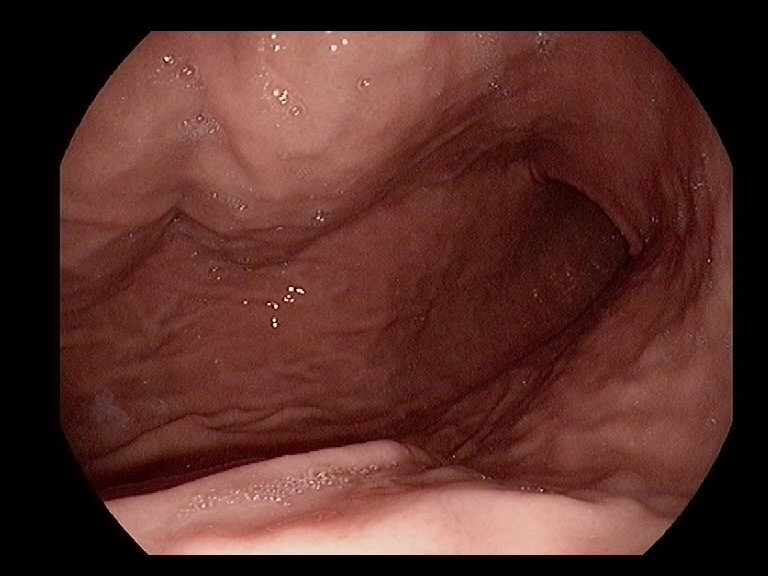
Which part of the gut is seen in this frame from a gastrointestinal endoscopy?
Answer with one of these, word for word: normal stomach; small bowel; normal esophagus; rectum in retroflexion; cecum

normal stomach